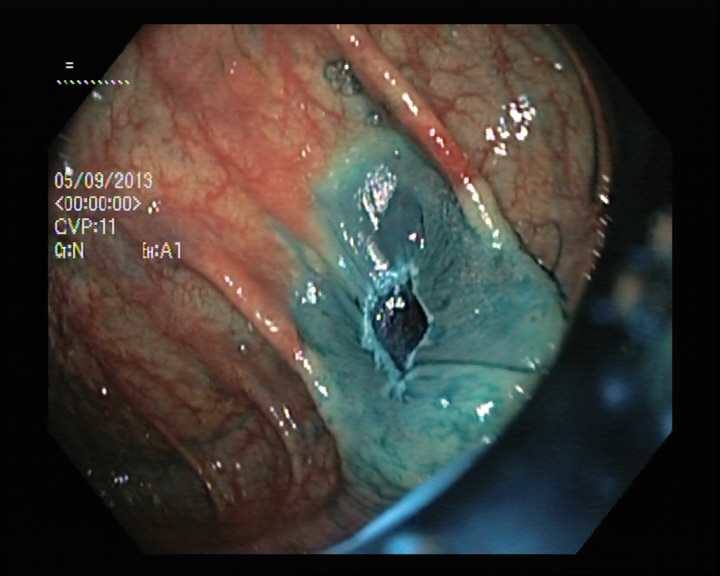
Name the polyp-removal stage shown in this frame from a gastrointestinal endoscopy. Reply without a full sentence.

dyed resection margin (post-polypectomy)